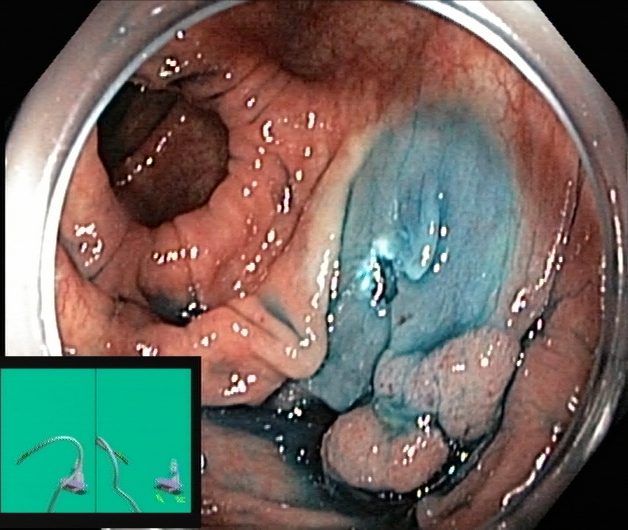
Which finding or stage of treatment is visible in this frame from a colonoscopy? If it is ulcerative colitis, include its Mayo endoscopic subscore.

dyed and lifted polyp (pre-resection)